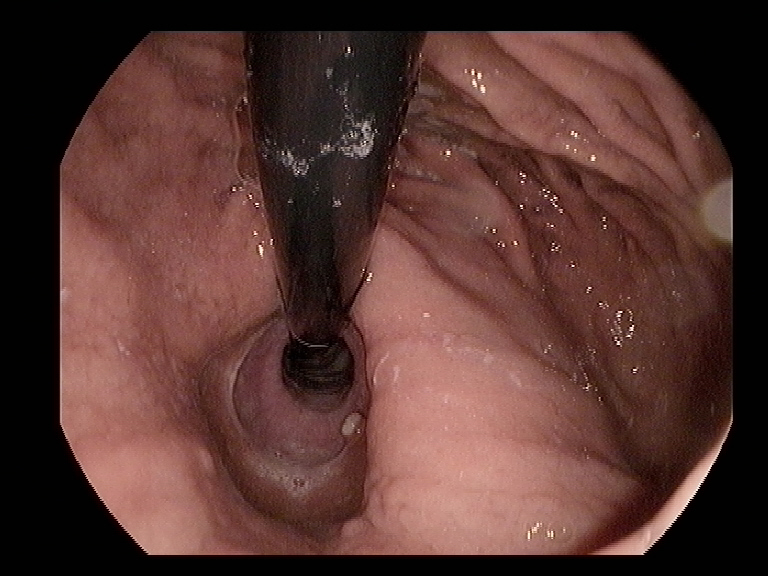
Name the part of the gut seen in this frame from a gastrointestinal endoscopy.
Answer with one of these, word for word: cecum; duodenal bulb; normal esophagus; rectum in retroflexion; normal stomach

normal stomach